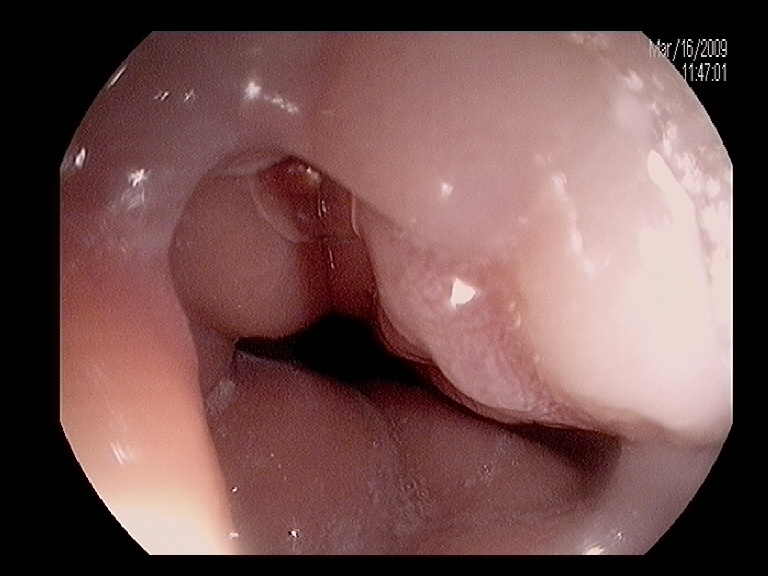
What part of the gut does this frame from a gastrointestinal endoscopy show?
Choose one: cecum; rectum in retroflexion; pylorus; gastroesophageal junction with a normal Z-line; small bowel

gastroesophageal junction with a normal Z-line